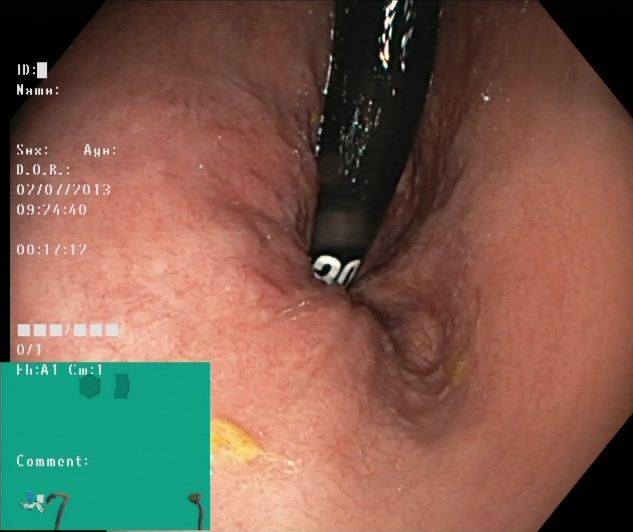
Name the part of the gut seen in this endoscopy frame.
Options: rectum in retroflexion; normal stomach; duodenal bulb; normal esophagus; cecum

rectum in retroflexion